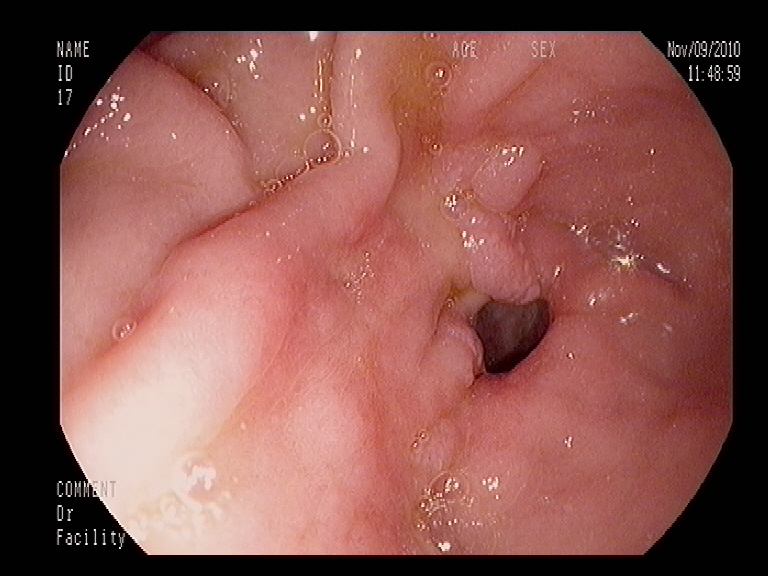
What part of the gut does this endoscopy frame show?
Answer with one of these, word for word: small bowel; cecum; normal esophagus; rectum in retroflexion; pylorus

pylorus